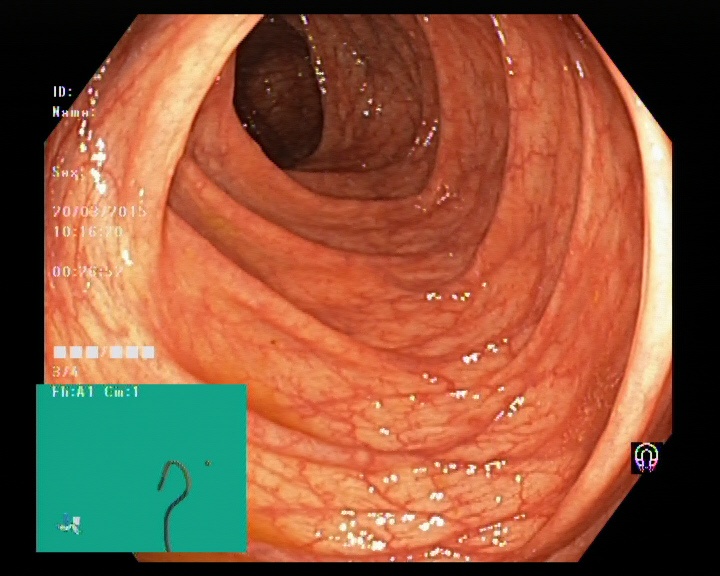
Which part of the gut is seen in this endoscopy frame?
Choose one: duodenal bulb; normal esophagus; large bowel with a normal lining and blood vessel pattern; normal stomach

large bowel with a normal lining and blood vessel pattern